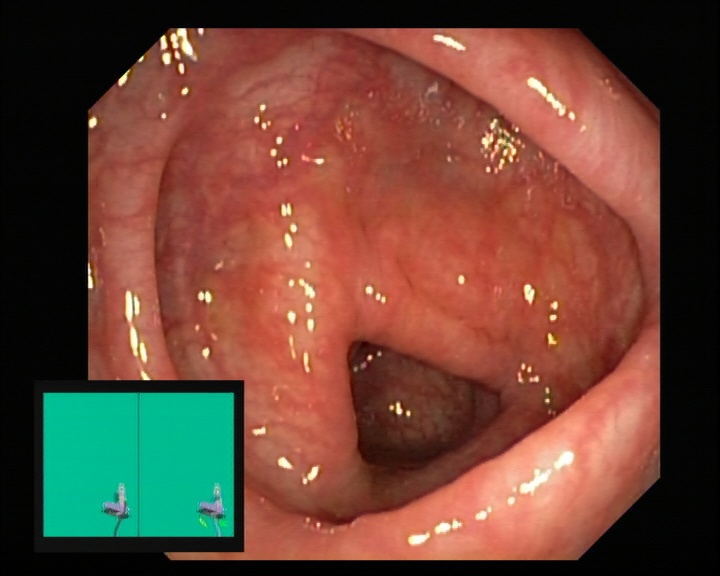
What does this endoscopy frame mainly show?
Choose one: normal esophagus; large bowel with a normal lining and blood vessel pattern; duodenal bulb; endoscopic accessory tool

large bowel with a normal lining and blood vessel pattern